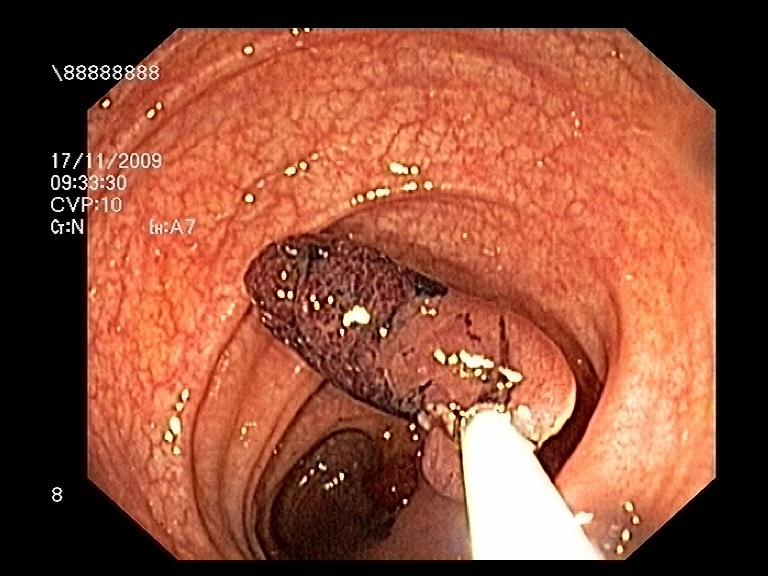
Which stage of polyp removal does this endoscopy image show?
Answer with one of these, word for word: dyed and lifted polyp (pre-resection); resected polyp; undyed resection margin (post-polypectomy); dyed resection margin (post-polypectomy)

resected polyp